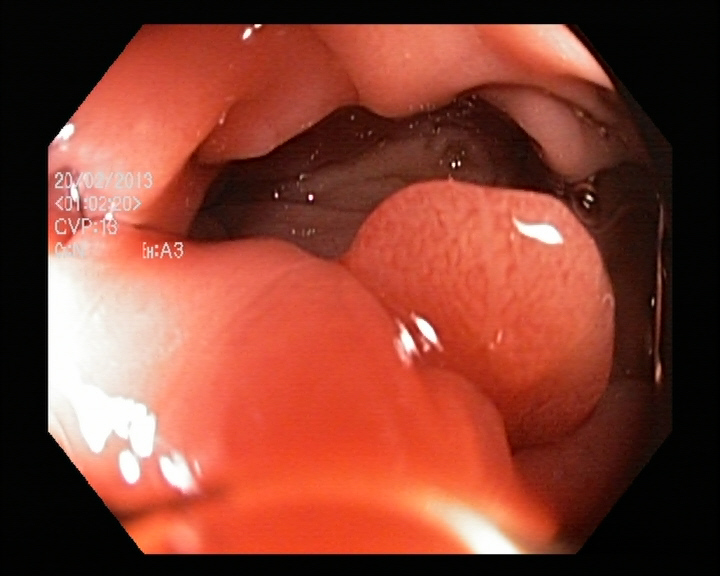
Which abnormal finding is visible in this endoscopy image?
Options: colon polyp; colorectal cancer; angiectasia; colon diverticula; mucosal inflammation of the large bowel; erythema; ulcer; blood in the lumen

colon polyp